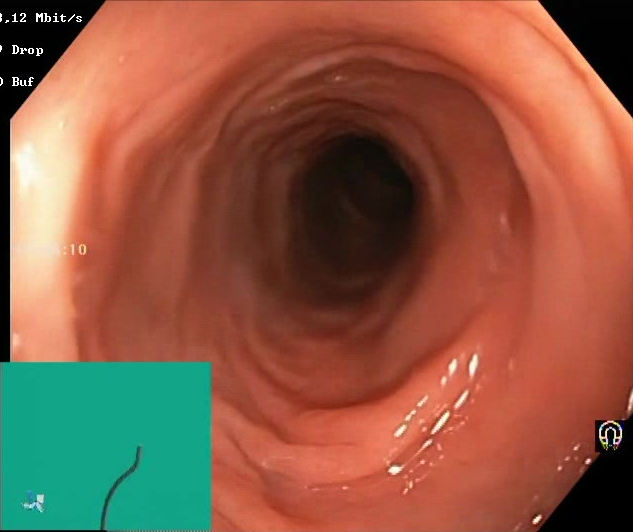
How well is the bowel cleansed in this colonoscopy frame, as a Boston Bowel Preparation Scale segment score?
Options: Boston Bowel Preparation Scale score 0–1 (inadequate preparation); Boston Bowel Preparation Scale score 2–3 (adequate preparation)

Boston Bowel Preparation Scale score 2–3 (adequate preparation)